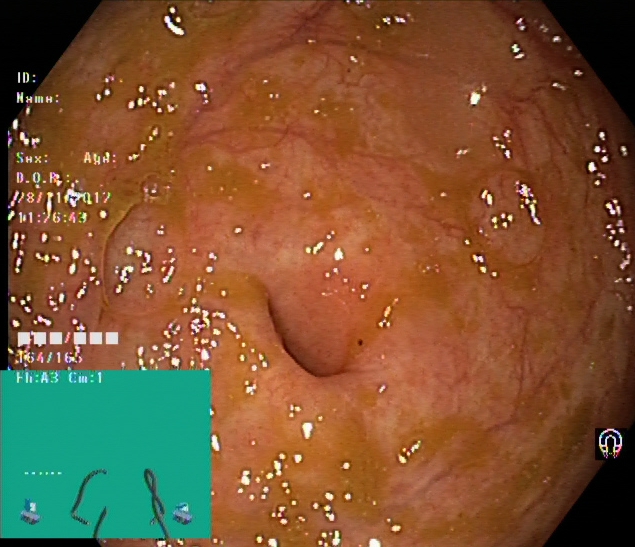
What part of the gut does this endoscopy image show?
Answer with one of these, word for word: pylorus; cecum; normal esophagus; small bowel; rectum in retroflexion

cecum